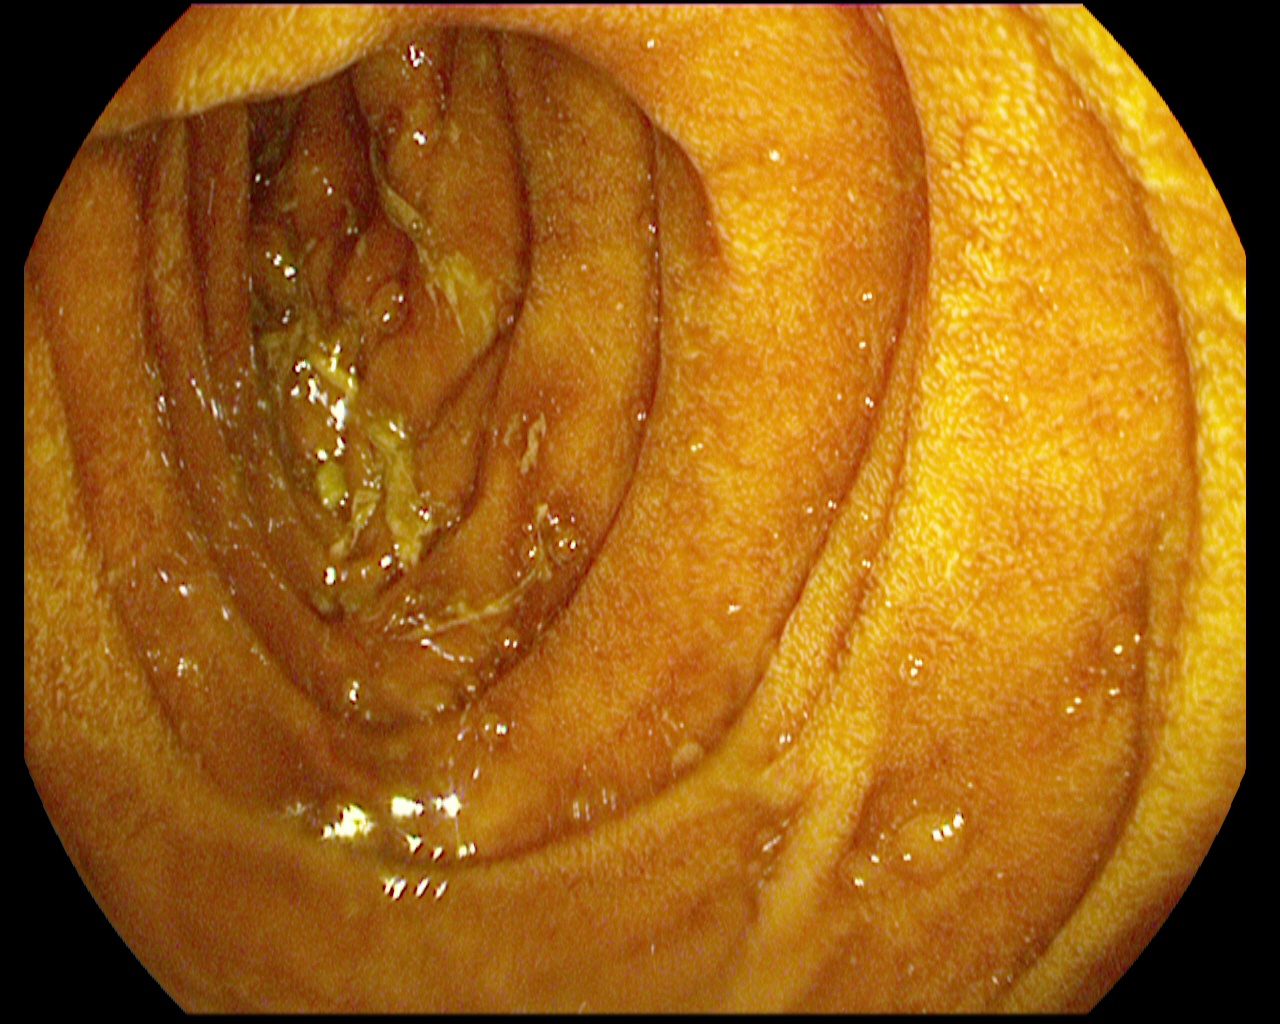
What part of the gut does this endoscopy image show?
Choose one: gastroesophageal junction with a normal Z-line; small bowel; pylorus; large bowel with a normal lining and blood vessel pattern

small bowel